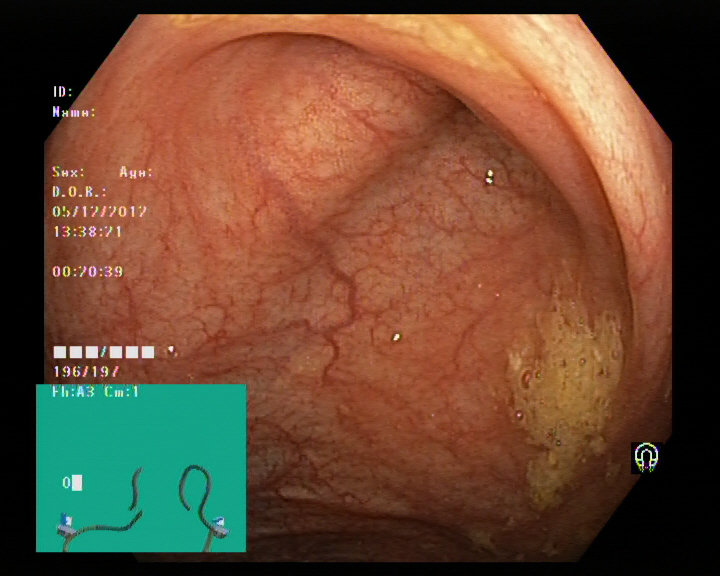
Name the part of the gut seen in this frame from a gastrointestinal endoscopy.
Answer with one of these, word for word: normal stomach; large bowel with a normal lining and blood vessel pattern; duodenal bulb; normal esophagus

large bowel with a normal lining and blood vessel pattern